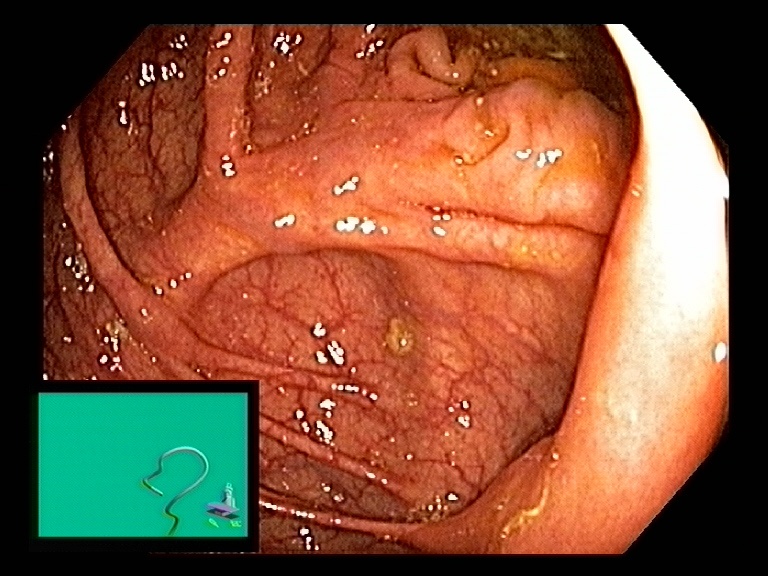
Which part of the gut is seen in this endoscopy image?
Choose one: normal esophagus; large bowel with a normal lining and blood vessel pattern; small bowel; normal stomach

large bowel with a normal lining and blood vessel pattern